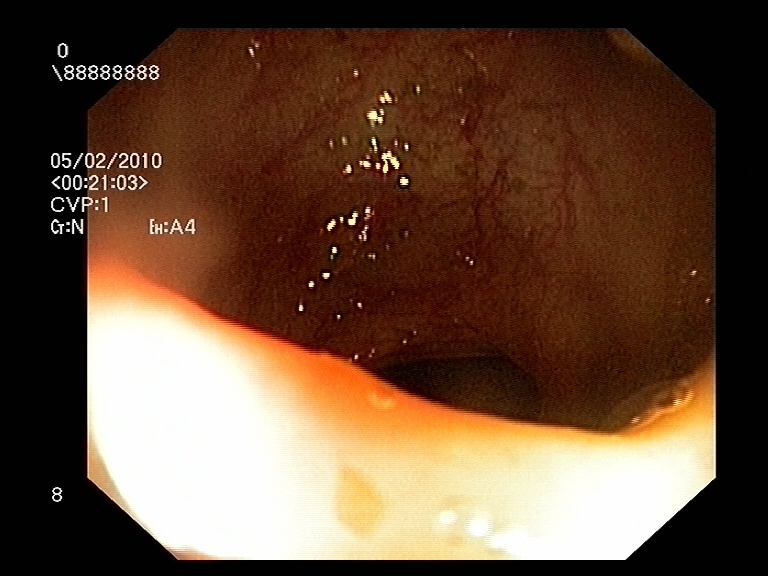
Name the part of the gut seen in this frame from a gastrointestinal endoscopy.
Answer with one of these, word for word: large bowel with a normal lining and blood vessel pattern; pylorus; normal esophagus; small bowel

large bowel with a normal lining and blood vessel pattern